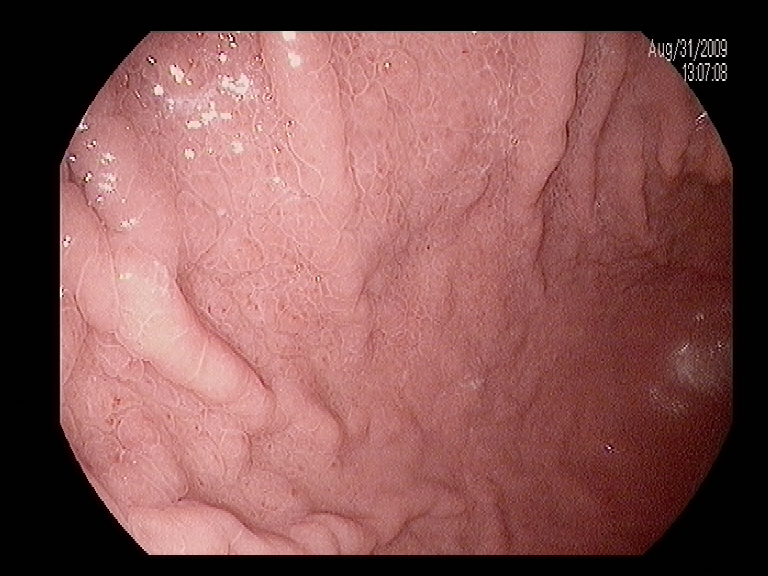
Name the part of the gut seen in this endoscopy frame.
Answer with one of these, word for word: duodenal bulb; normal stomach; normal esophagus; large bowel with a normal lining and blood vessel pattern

normal stomach